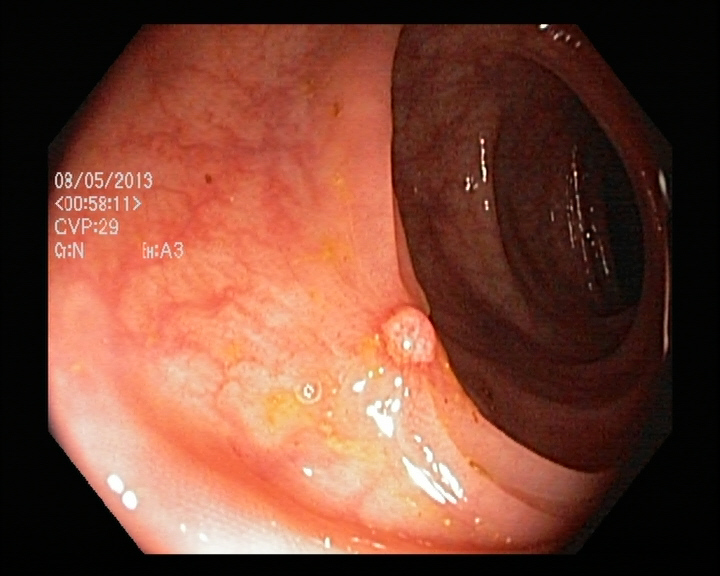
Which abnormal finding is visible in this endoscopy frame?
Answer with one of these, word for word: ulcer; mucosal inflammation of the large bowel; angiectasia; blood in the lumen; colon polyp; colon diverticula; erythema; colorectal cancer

colon polyp